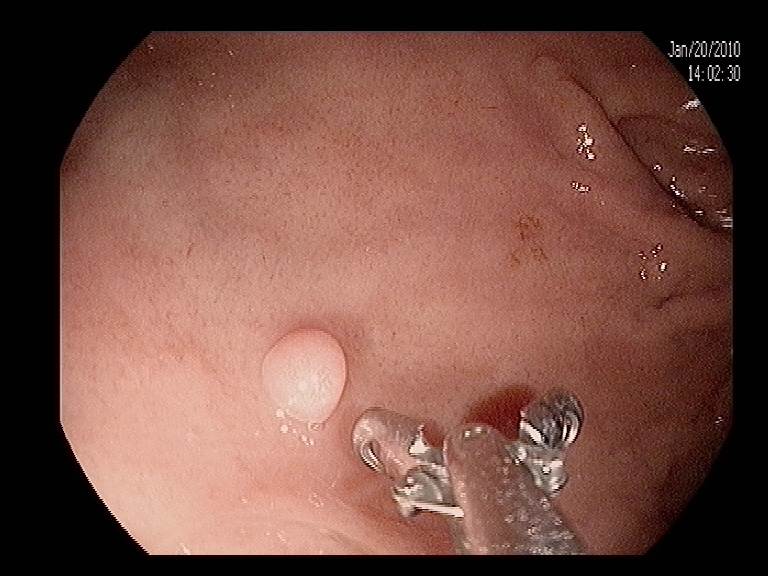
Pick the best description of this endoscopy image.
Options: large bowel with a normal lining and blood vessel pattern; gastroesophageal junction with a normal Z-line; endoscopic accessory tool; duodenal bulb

endoscopic accessory tool